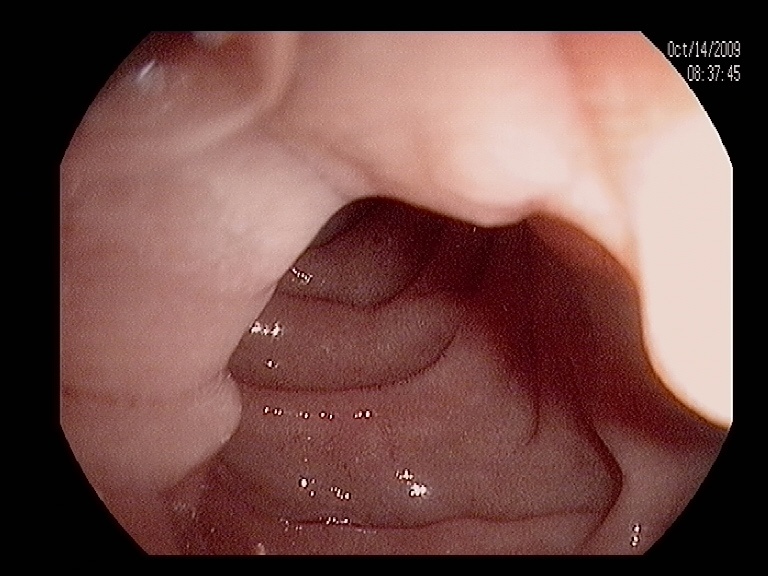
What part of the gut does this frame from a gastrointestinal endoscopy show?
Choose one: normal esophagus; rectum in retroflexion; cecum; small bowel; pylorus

small bowel